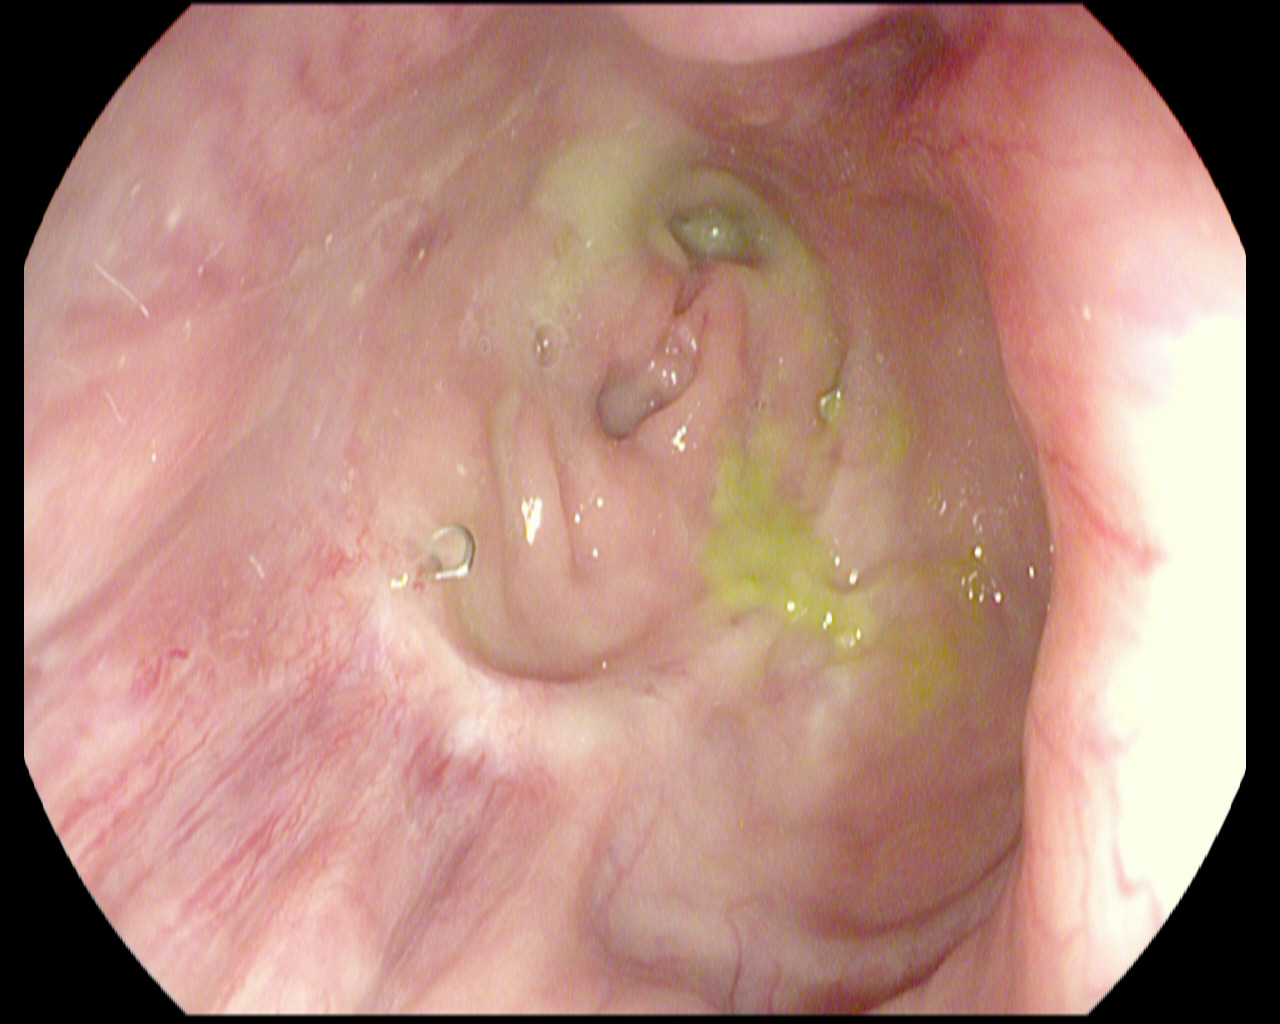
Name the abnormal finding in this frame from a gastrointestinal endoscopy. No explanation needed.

esophagitis